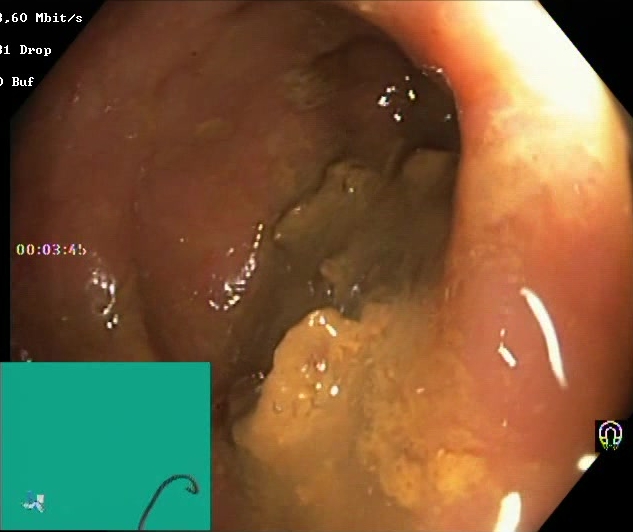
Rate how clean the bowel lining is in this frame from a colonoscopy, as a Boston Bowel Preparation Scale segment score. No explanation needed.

Boston Bowel Preparation Scale score 0–1 (inadequate preparation)